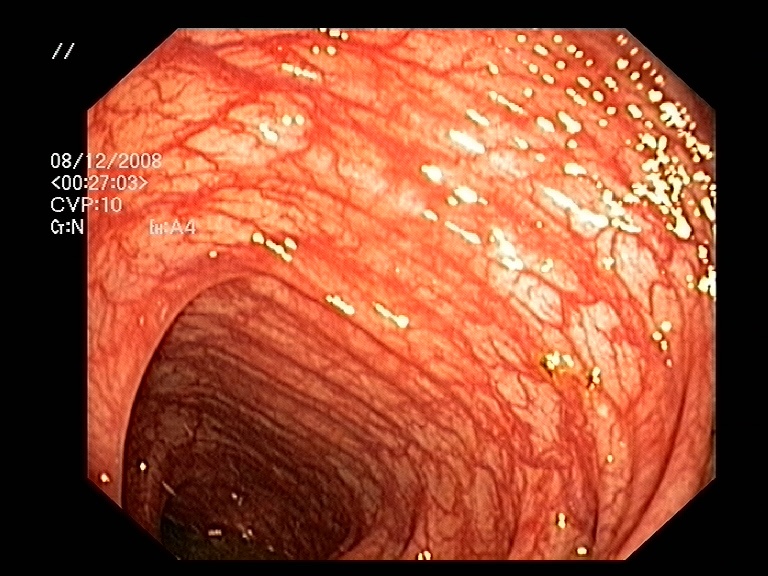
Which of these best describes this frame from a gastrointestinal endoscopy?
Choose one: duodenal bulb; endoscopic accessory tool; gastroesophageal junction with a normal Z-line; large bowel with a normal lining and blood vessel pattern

large bowel with a normal lining and blood vessel pattern